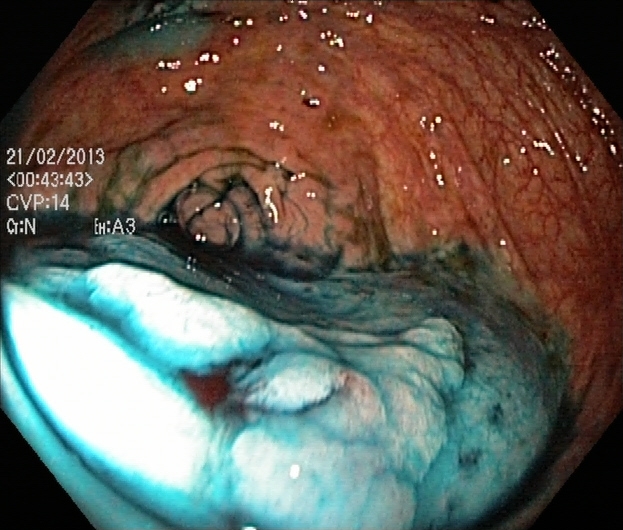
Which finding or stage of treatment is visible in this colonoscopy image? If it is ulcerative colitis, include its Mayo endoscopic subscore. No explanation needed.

dyed and lifted polyp (pre-resection)